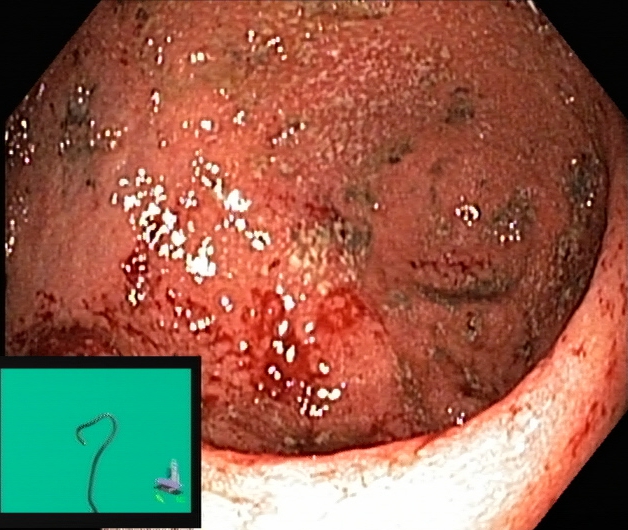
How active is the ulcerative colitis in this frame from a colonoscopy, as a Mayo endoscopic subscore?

ulcerative colitis, Mayo endoscopic subscore 2